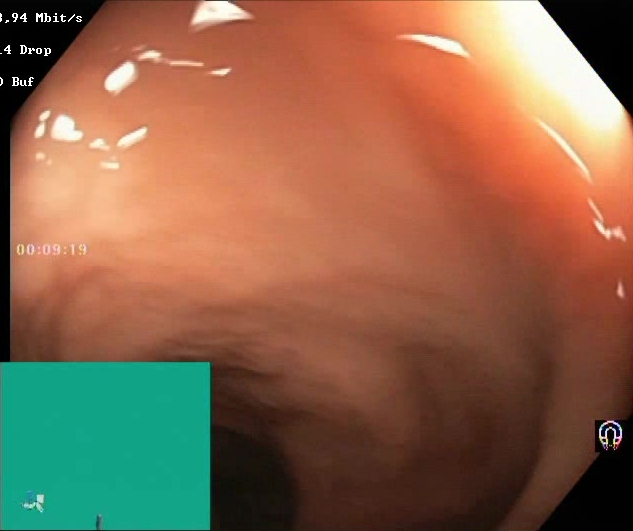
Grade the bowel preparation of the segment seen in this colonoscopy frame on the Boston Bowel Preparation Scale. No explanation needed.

Boston Bowel Preparation Scale score 2–3 (adequate preparation)